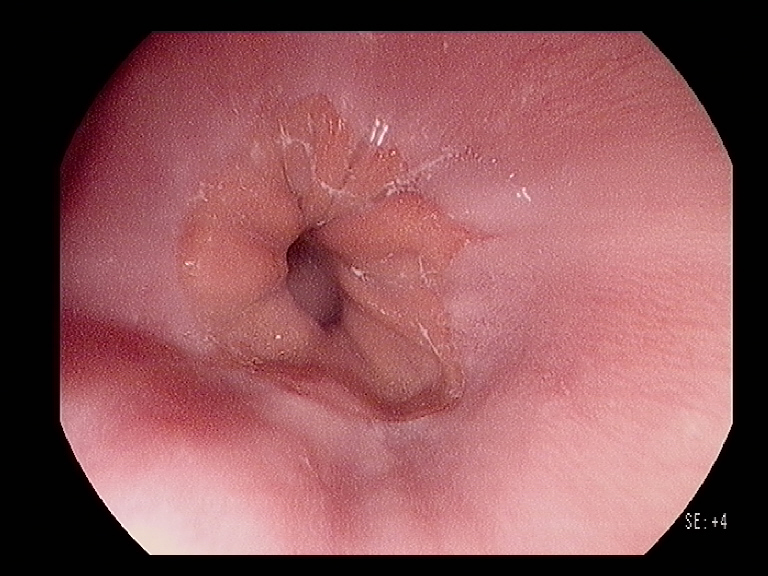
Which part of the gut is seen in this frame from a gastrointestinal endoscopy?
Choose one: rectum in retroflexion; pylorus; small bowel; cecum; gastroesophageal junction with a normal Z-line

gastroesophageal junction with a normal Z-line